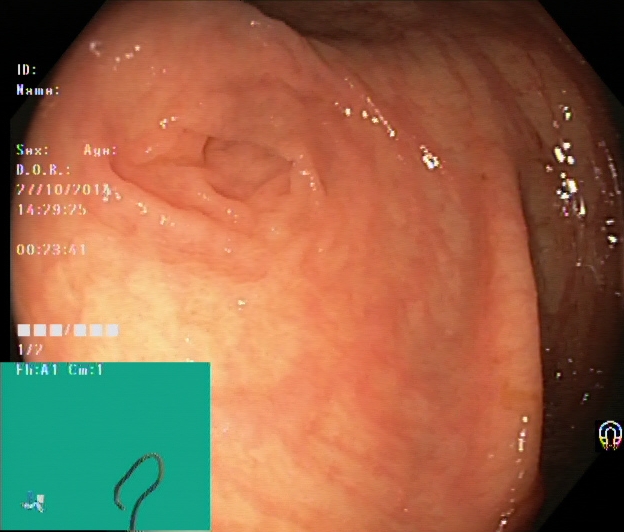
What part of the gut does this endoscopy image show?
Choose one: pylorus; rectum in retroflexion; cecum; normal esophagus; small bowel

cecum